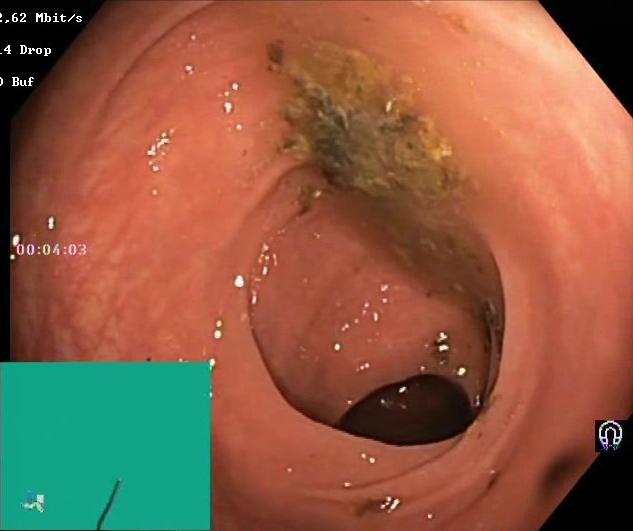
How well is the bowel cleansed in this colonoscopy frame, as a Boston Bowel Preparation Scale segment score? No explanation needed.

Boston Bowel Preparation Scale score 0–1 (inadequate preparation)